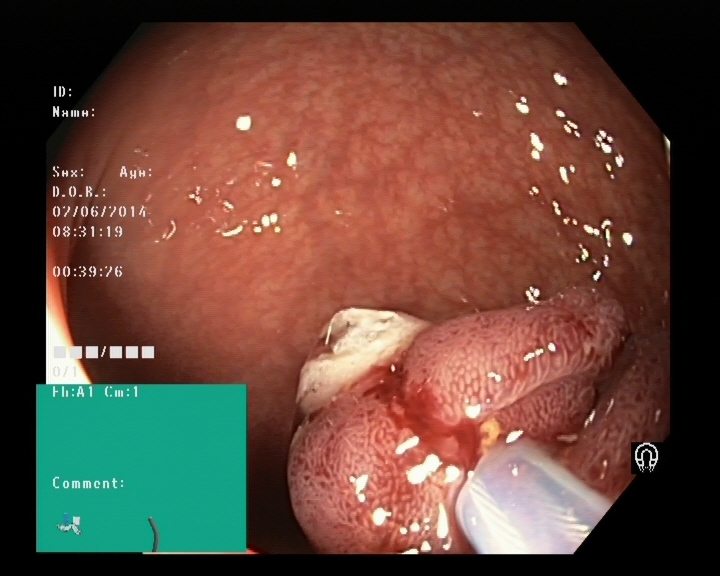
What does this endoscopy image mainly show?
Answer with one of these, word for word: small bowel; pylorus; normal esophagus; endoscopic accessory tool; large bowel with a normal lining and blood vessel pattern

endoscopic accessory tool